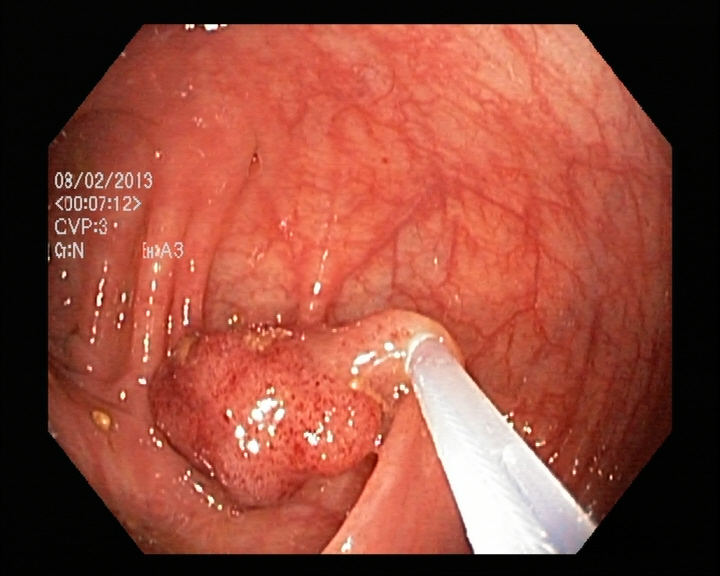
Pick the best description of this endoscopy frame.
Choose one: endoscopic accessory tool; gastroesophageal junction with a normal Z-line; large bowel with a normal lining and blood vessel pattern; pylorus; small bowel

endoscopic accessory tool